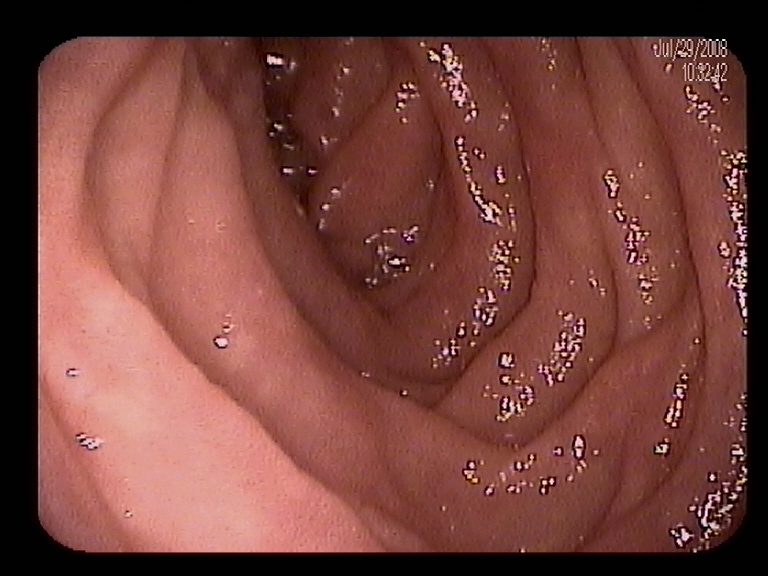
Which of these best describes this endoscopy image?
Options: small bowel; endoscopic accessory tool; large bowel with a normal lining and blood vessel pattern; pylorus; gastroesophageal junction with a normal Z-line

small bowel